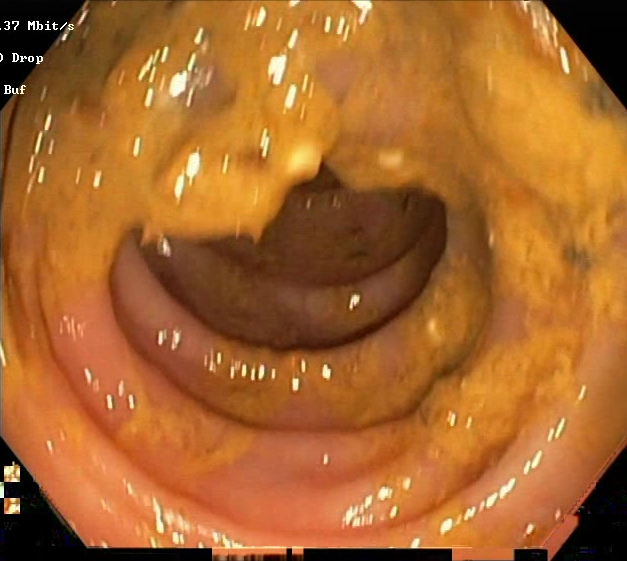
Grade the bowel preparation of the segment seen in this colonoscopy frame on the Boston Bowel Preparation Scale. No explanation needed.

Boston Bowel Preparation Scale score 0–1 (inadequate preparation)